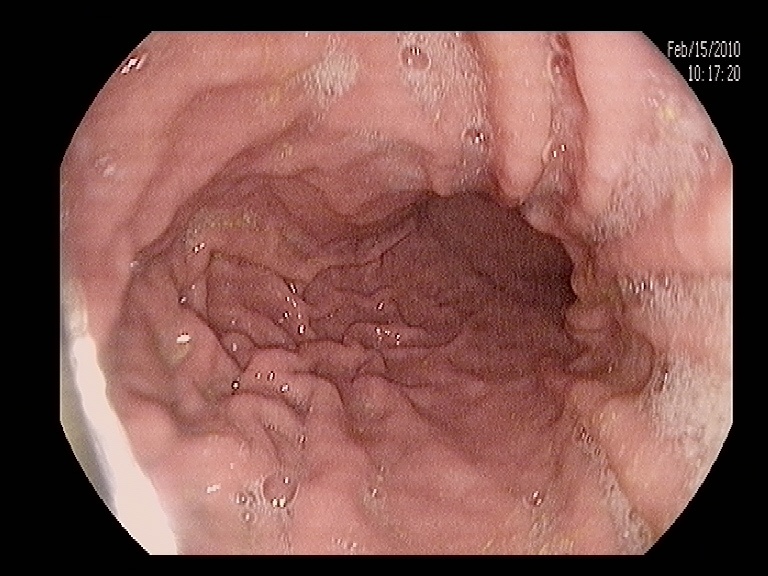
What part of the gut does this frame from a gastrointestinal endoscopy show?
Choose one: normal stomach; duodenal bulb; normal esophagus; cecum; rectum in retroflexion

normal stomach